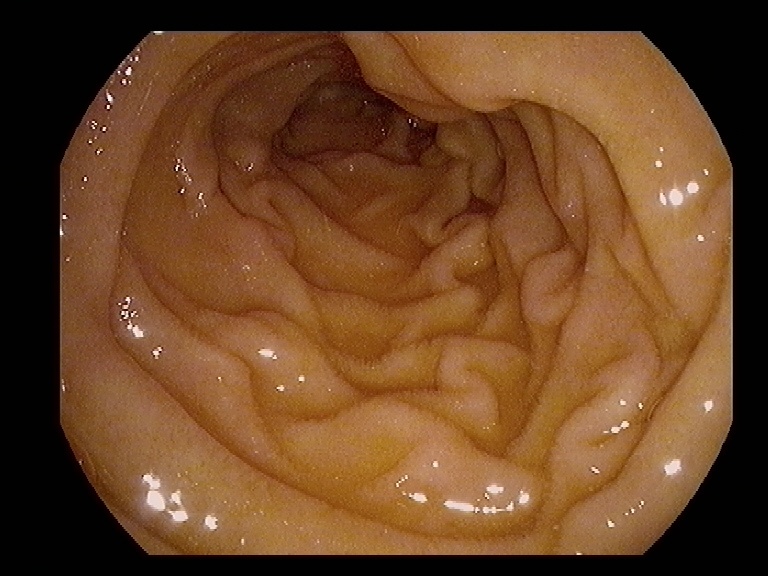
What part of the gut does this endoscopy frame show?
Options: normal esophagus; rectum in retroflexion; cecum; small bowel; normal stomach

small bowel